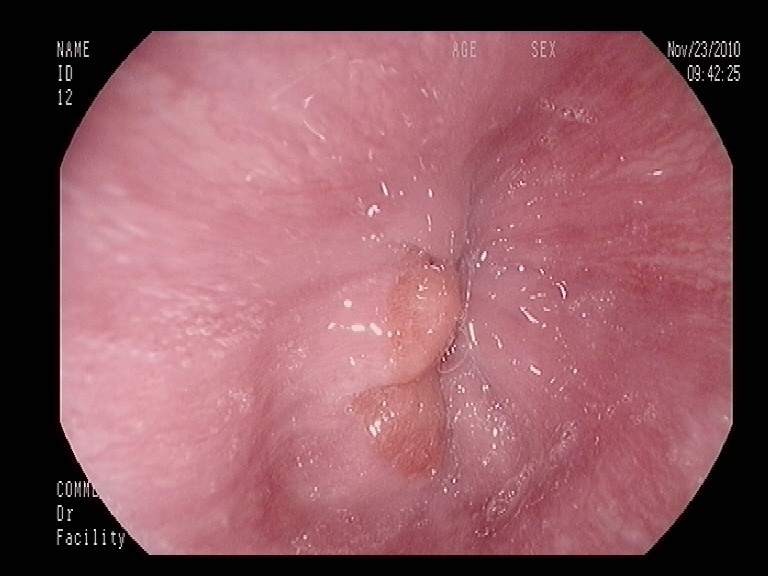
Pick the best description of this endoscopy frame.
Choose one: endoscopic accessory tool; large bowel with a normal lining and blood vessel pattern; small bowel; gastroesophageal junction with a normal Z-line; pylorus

gastroesophageal junction with a normal Z-line